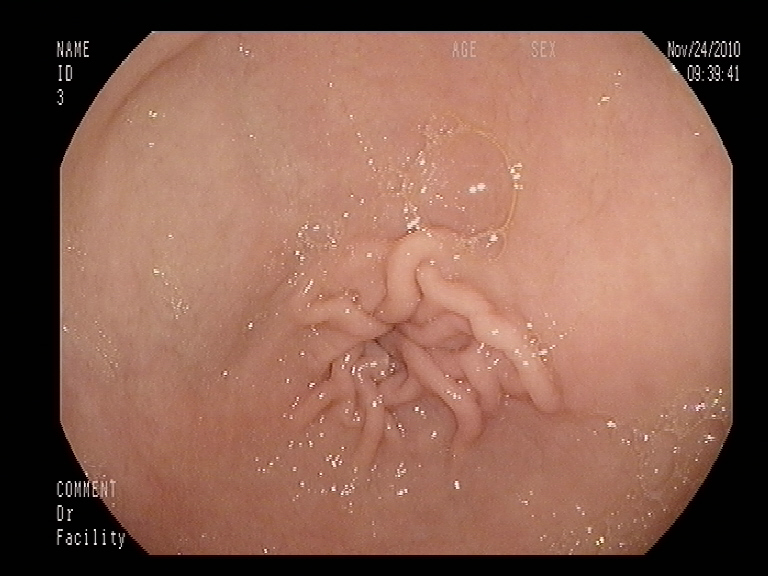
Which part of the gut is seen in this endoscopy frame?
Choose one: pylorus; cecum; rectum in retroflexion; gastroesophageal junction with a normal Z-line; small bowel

pylorus